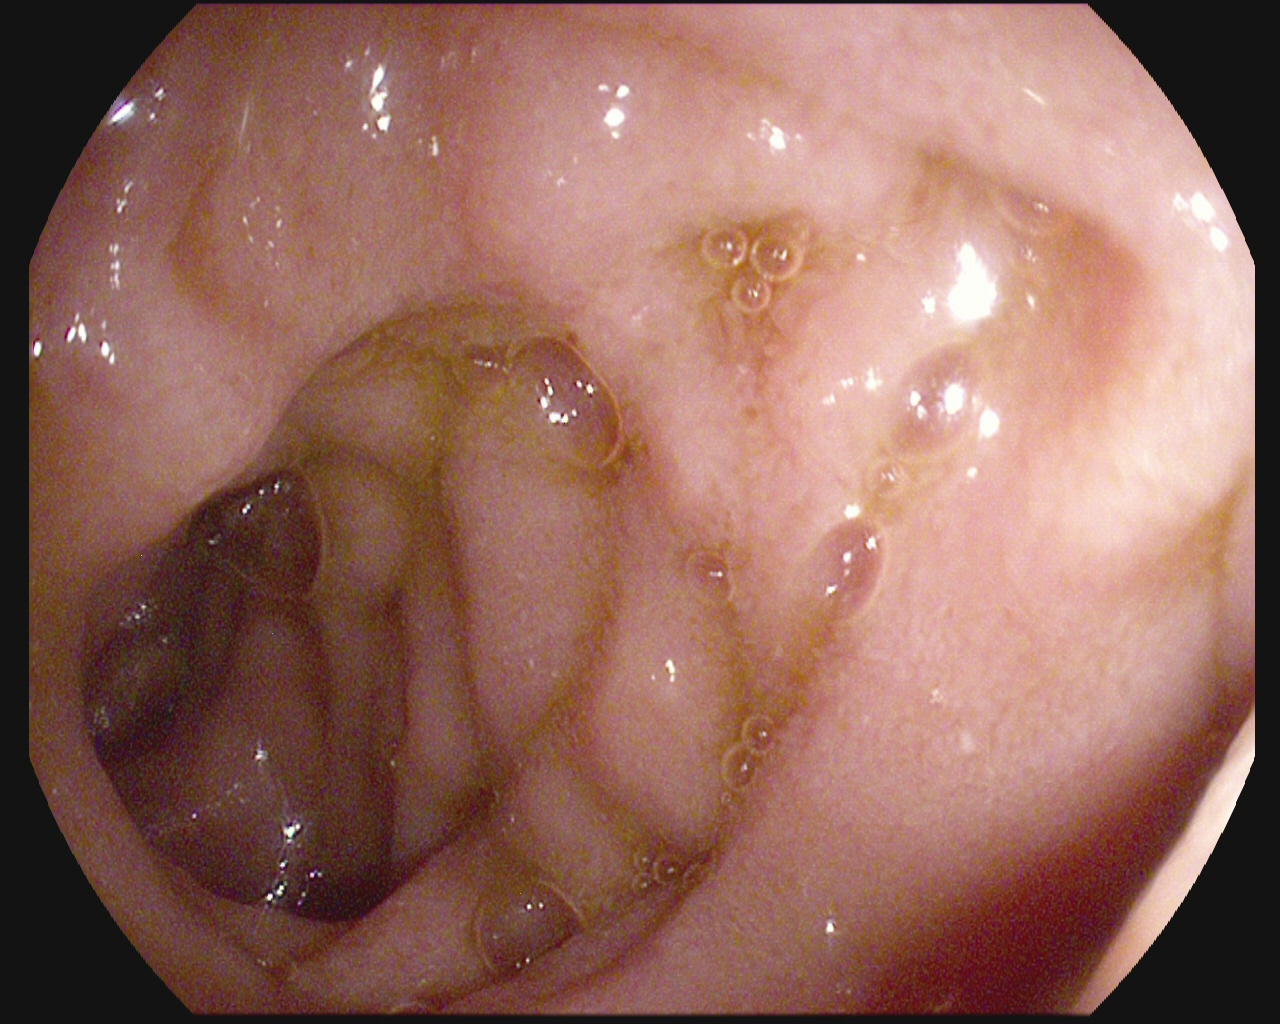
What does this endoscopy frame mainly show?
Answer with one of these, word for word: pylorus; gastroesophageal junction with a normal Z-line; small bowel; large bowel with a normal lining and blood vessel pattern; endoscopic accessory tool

small bowel